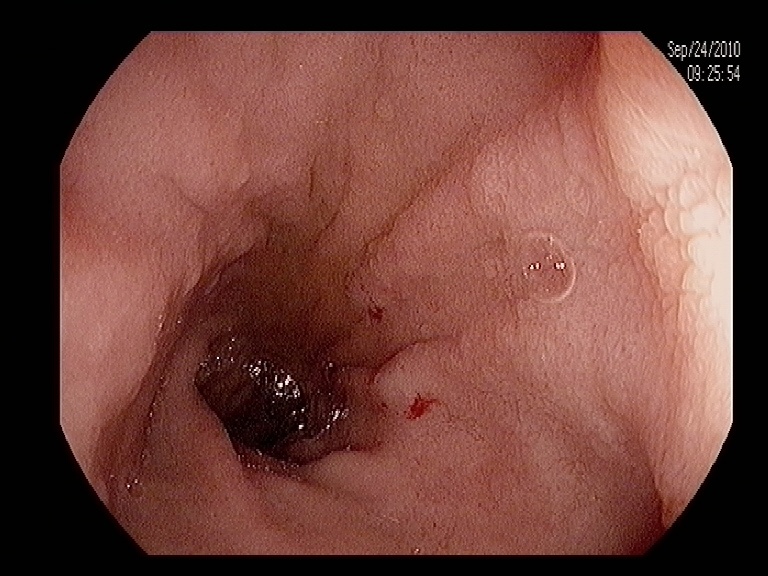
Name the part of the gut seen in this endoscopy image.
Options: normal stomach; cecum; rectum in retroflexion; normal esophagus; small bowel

small bowel